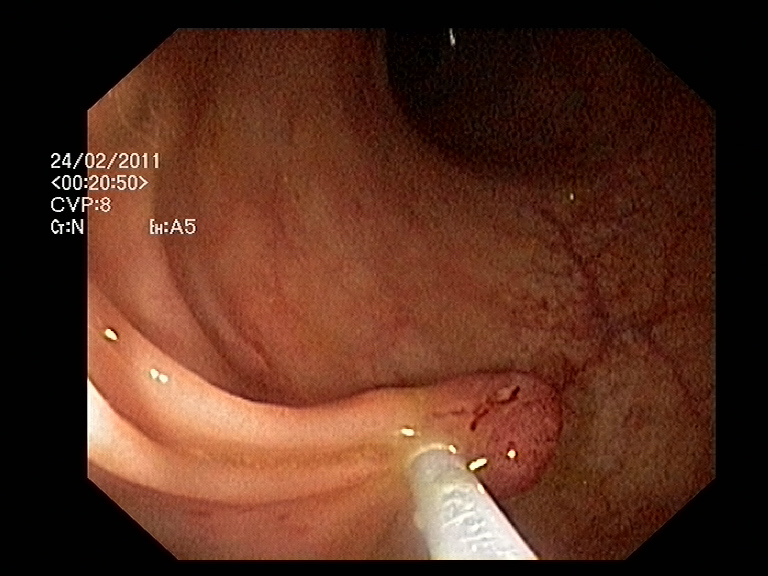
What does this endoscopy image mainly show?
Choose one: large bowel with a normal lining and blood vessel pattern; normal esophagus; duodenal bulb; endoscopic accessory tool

endoscopic accessory tool